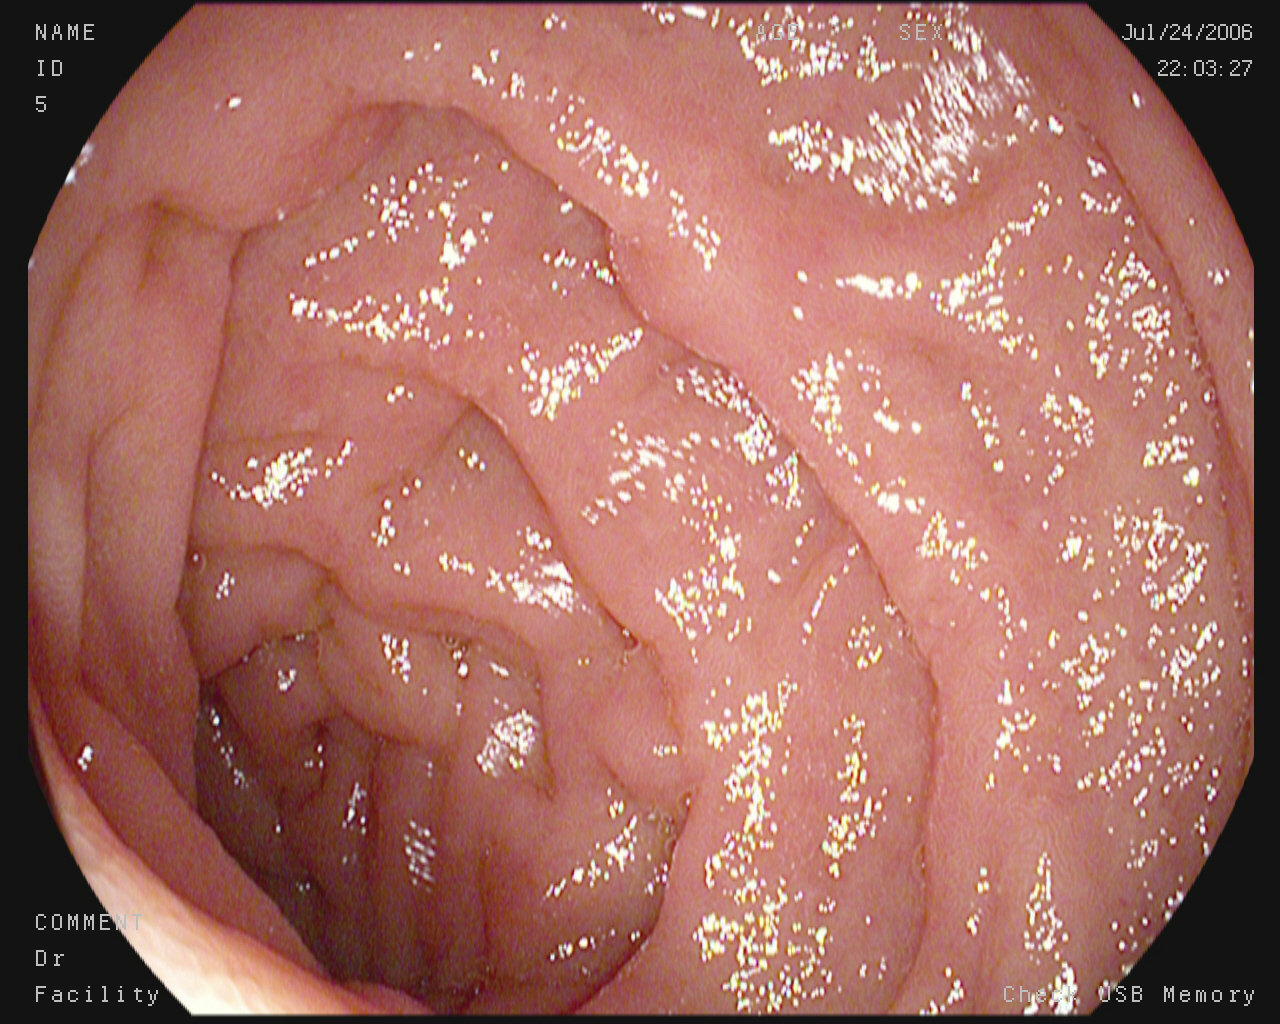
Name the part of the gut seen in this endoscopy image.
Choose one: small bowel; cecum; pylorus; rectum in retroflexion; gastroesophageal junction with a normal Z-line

small bowel